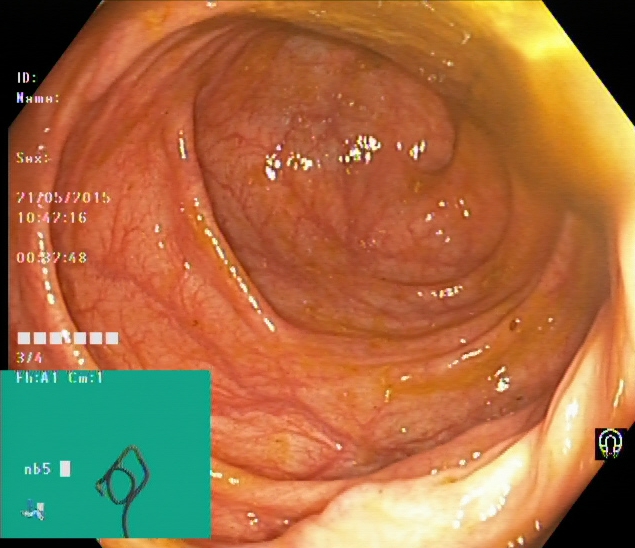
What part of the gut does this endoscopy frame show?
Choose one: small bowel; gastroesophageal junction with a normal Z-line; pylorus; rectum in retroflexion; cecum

cecum